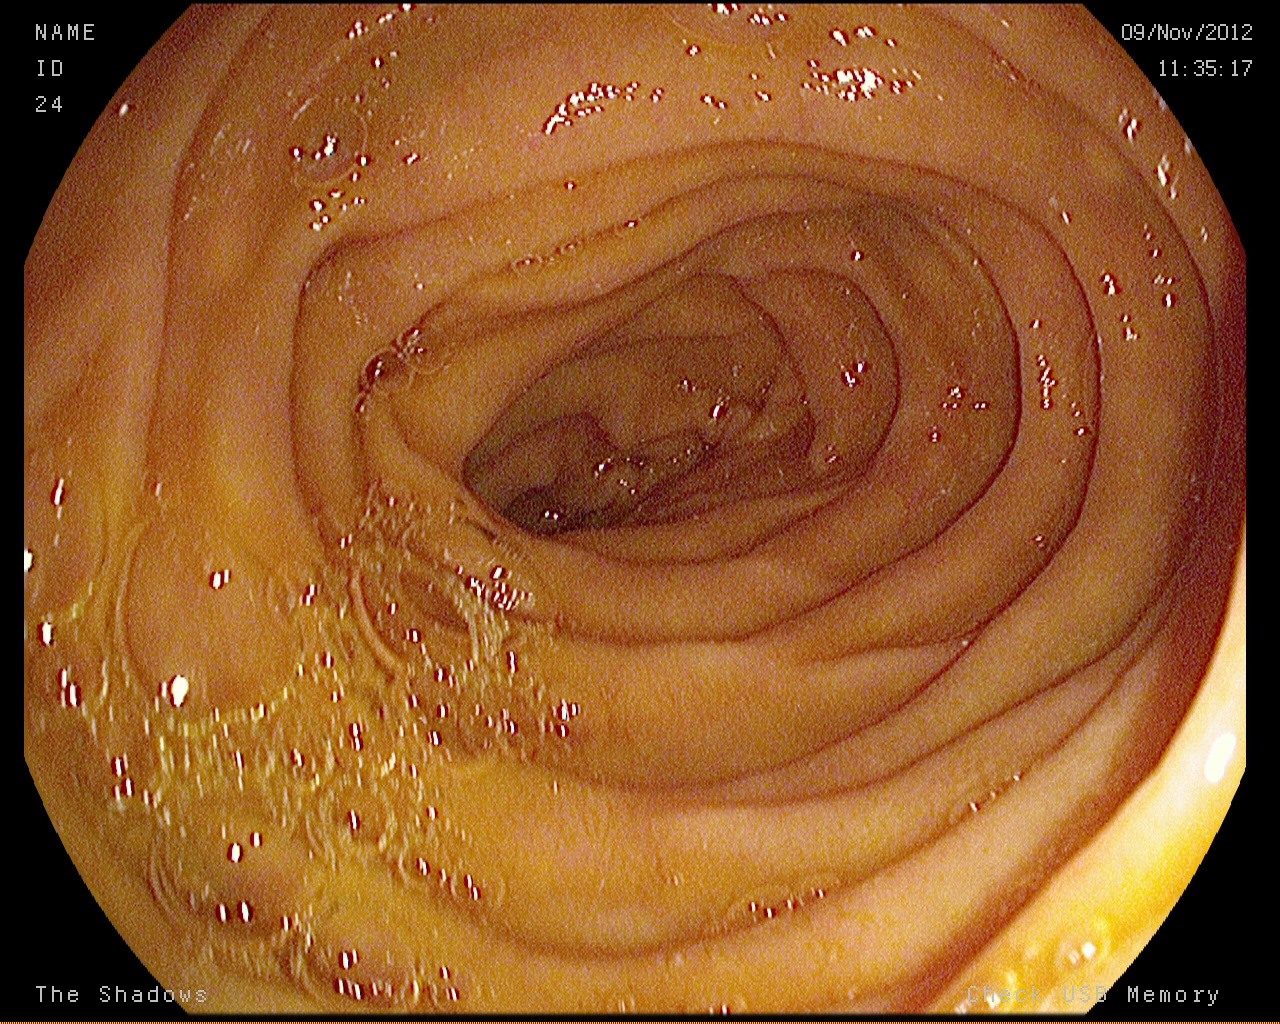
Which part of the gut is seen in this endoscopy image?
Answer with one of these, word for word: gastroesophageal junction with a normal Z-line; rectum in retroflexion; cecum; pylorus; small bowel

small bowel